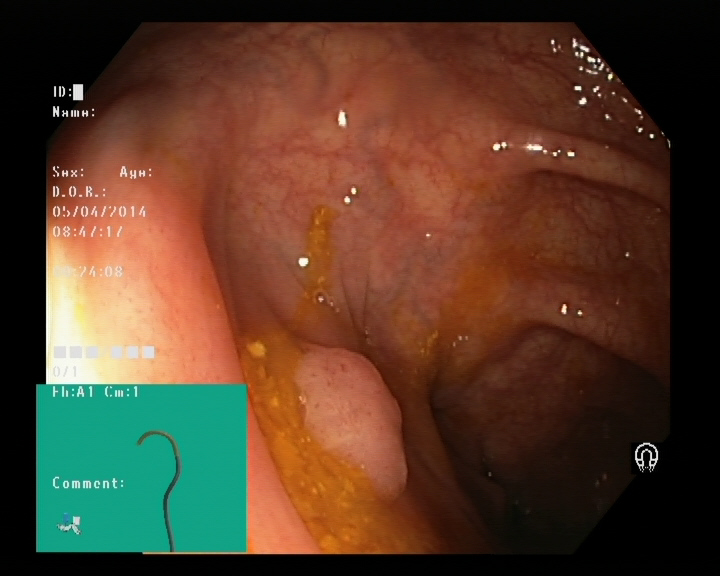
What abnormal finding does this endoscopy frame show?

colon polyp